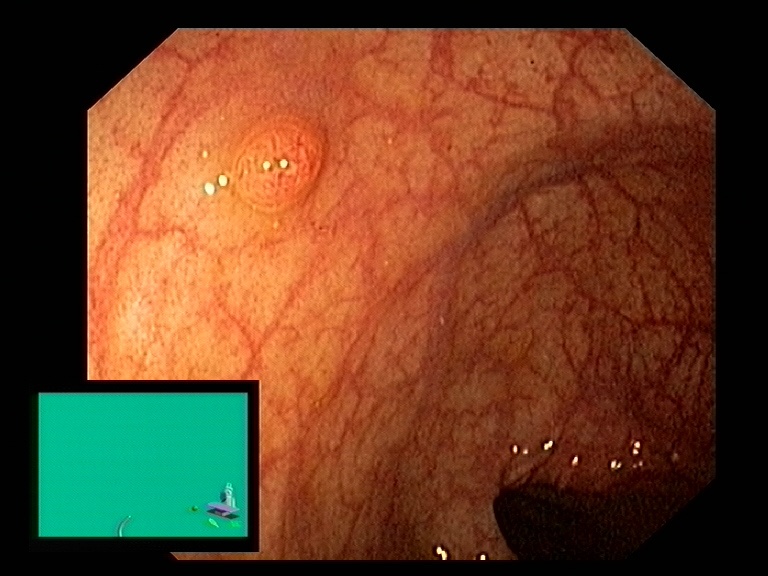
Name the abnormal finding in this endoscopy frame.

colon polyp